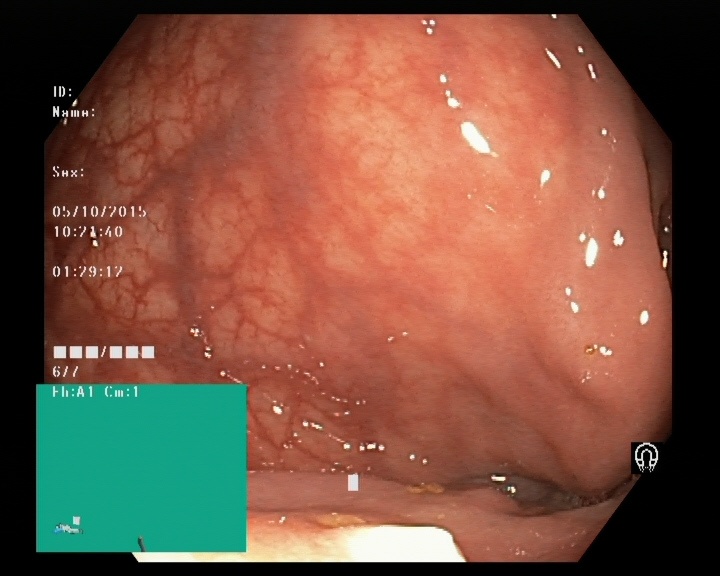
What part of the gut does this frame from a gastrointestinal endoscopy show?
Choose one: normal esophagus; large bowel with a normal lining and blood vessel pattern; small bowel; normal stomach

large bowel with a normal lining and blood vessel pattern